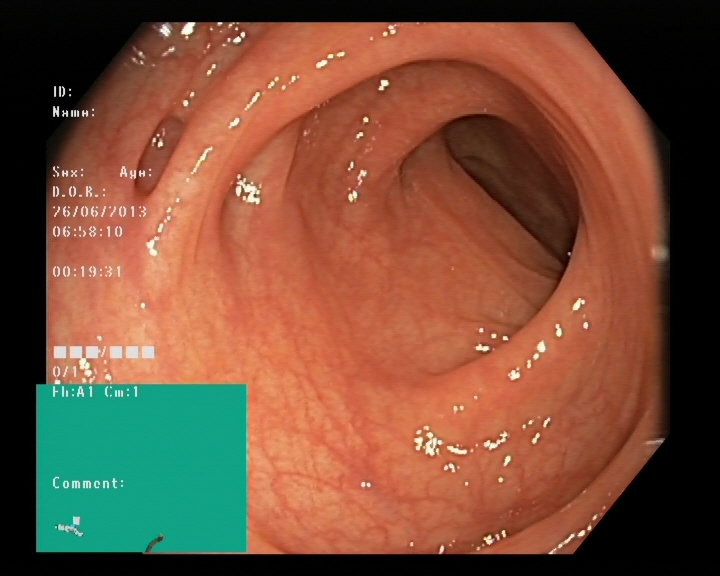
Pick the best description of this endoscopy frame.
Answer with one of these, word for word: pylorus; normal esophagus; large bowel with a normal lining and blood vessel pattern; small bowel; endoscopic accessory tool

large bowel with a normal lining and blood vessel pattern